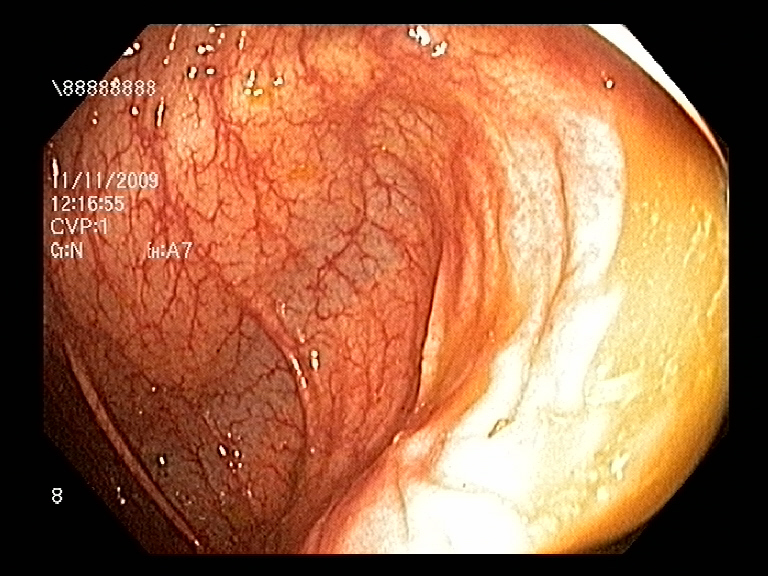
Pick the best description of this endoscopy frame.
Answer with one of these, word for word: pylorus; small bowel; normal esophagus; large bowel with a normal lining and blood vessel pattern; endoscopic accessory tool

large bowel with a normal lining and blood vessel pattern